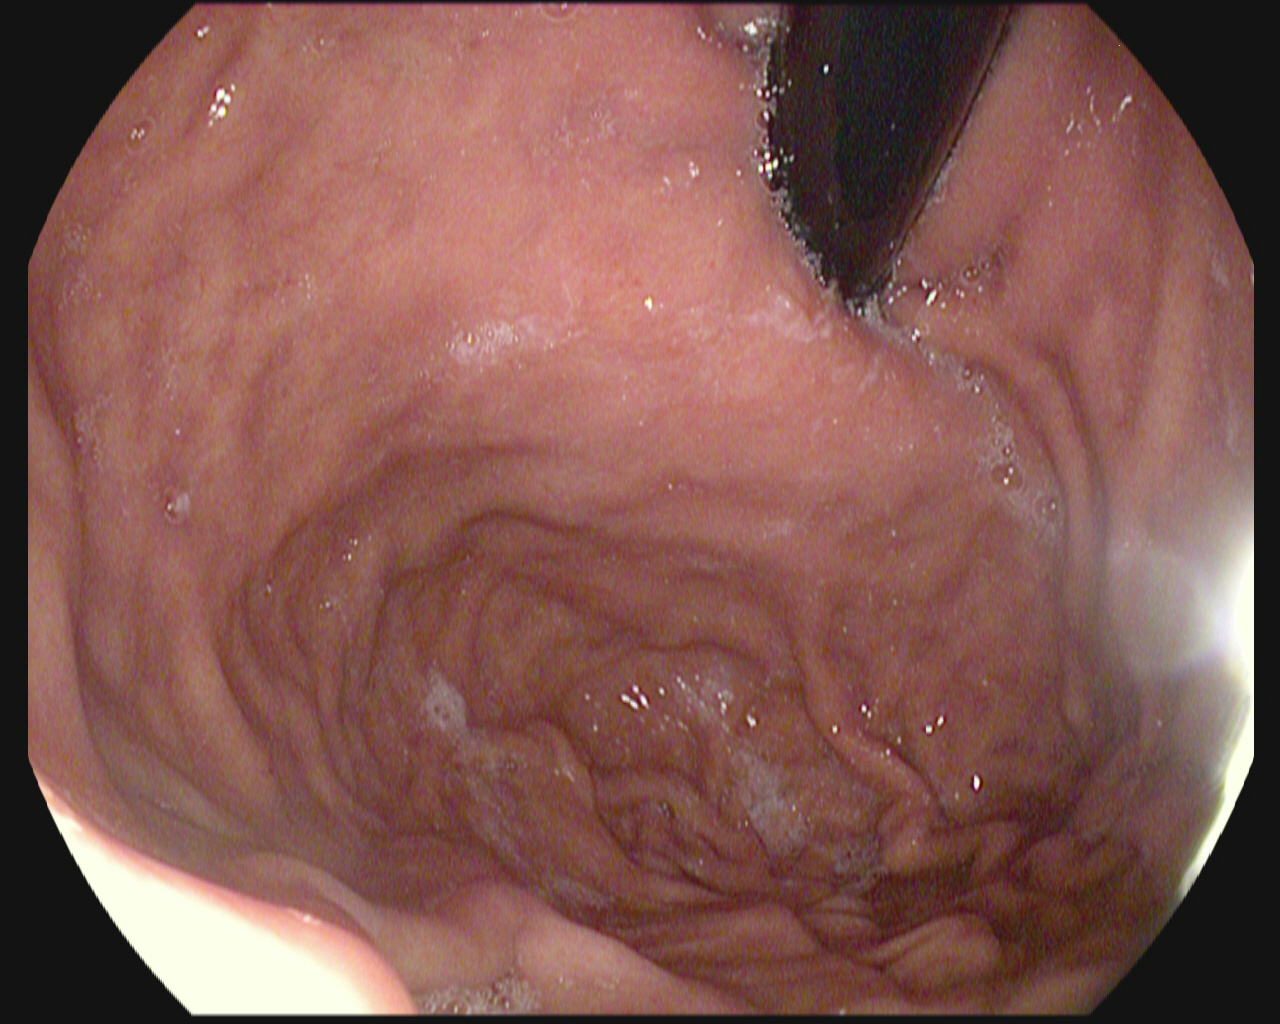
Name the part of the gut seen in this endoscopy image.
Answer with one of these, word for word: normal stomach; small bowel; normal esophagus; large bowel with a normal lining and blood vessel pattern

normal stomach